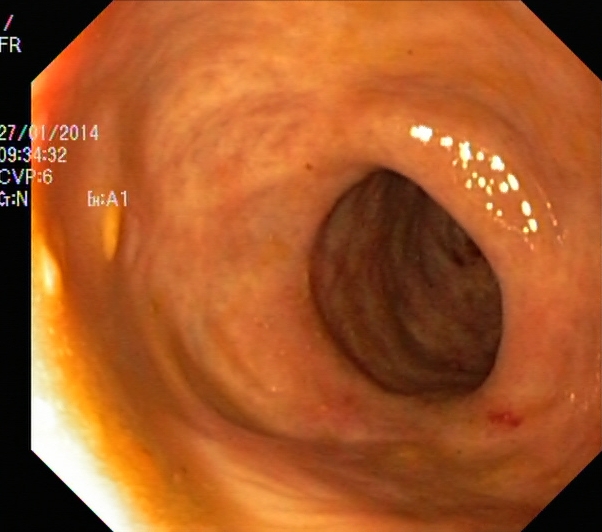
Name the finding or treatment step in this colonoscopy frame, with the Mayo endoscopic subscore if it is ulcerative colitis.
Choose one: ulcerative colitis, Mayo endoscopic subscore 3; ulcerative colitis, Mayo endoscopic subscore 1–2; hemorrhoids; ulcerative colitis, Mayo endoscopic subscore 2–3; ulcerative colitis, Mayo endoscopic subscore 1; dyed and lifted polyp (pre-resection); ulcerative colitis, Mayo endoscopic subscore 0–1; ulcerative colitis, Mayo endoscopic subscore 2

ulcerative colitis, Mayo endoscopic subscore 2